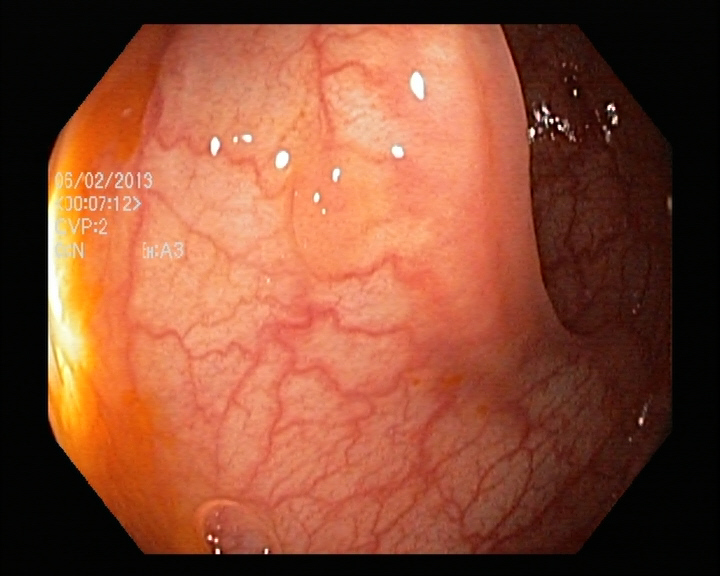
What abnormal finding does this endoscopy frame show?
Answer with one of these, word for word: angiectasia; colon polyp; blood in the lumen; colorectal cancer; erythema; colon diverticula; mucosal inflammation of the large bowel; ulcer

colon polyp